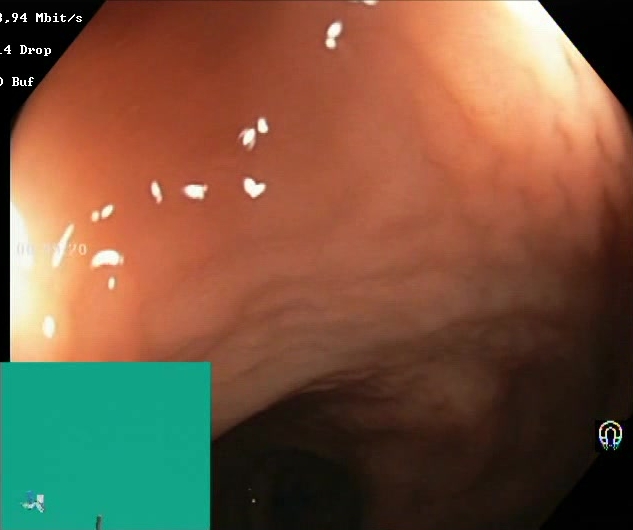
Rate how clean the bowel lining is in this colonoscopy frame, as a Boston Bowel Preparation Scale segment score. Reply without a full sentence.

Boston Bowel Preparation Scale score 2–3 (adequate preparation)